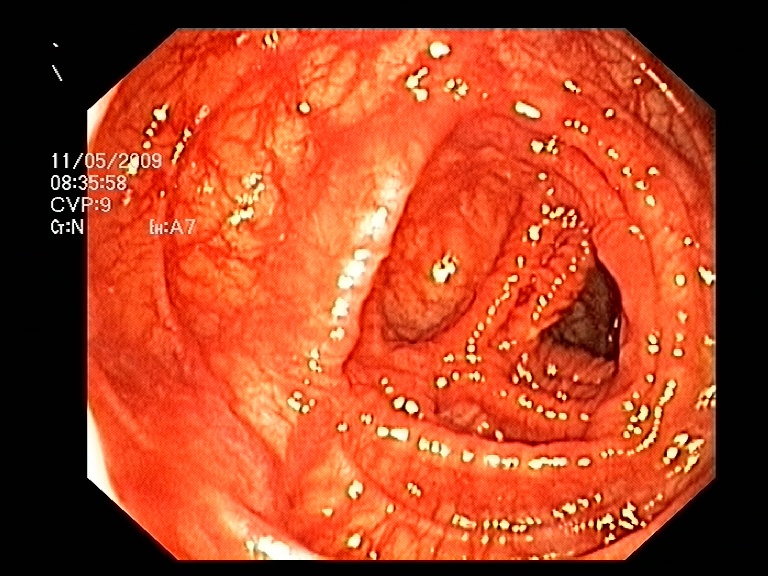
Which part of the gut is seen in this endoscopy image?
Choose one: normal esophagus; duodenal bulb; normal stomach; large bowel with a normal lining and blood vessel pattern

large bowel with a normal lining and blood vessel pattern